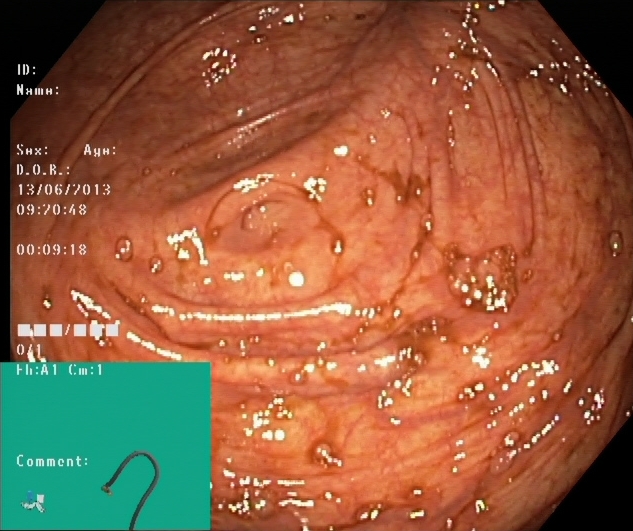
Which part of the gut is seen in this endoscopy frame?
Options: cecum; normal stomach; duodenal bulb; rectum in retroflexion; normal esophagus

cecum